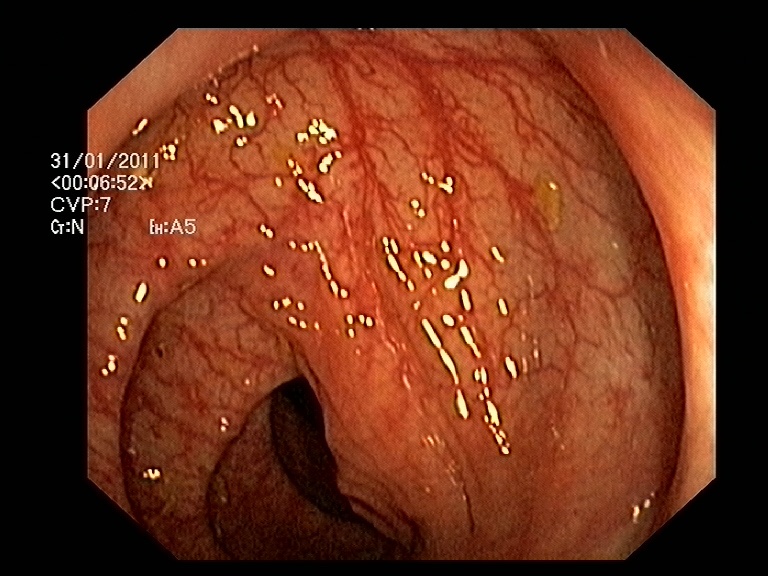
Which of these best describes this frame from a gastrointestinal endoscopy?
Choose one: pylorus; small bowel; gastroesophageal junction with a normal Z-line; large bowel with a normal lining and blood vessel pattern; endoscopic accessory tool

large bowel with a normal lining and blood vessel pattern